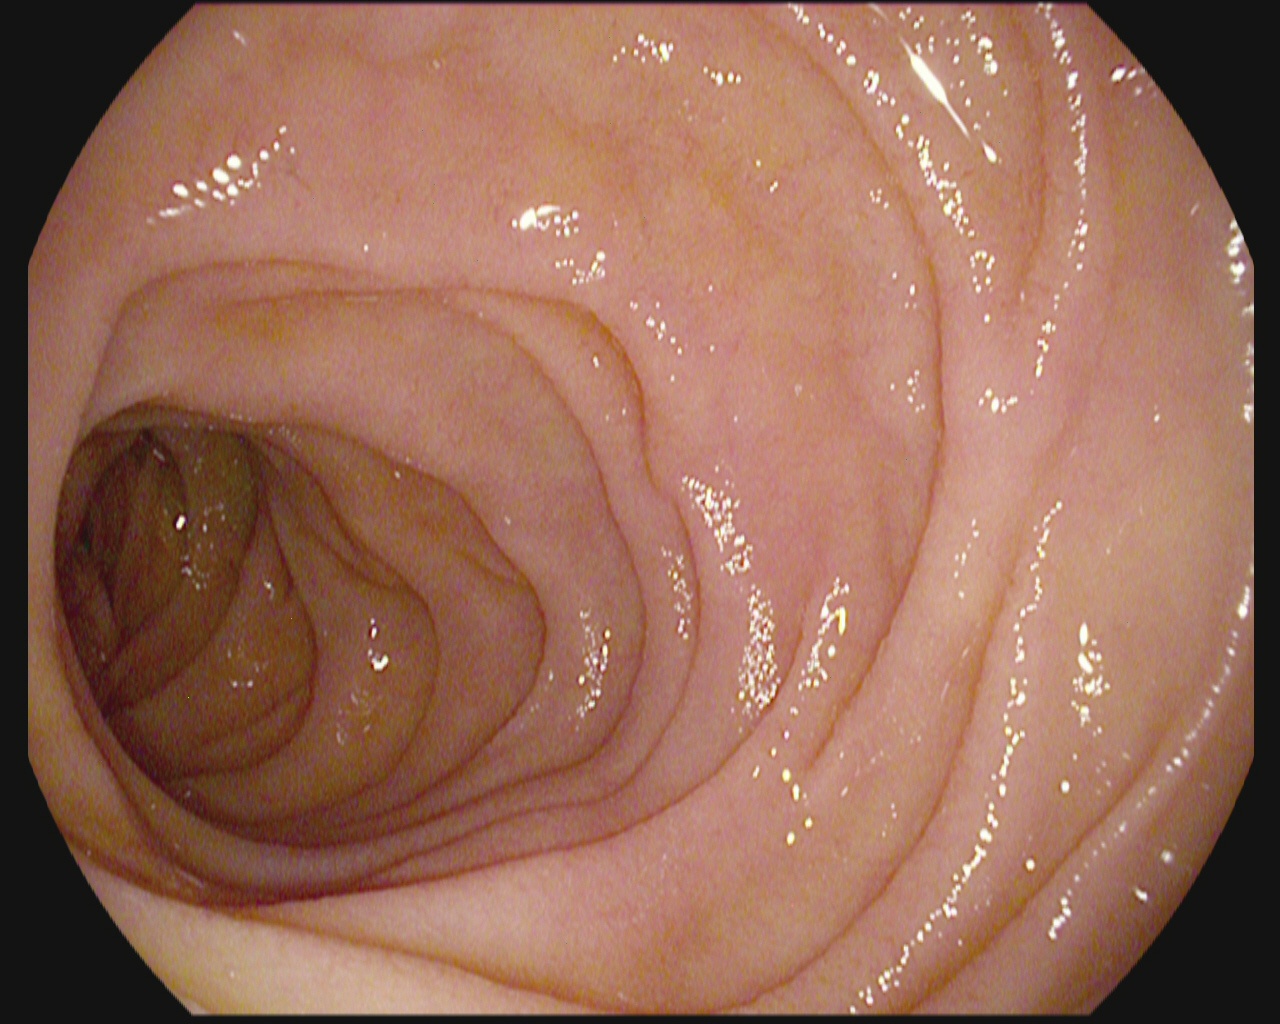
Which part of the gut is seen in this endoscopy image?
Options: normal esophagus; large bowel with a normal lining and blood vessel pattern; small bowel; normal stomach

small bowel